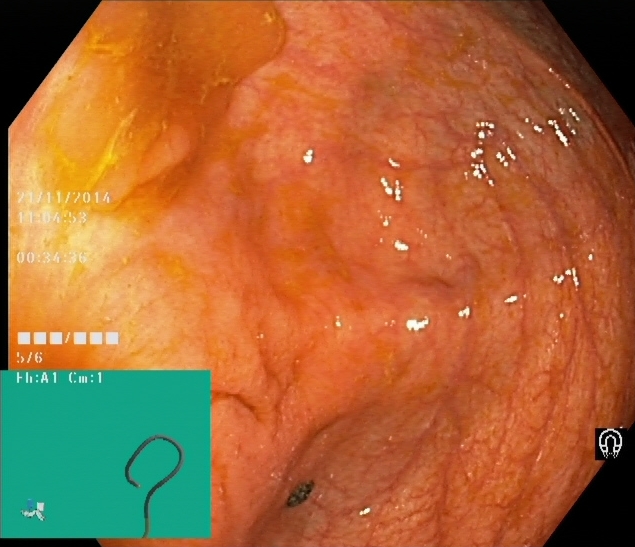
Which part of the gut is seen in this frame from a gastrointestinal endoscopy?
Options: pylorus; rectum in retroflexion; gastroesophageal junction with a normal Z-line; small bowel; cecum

cecum